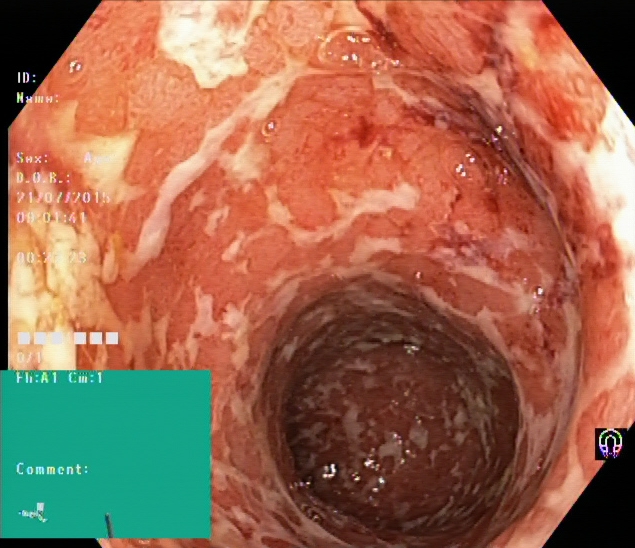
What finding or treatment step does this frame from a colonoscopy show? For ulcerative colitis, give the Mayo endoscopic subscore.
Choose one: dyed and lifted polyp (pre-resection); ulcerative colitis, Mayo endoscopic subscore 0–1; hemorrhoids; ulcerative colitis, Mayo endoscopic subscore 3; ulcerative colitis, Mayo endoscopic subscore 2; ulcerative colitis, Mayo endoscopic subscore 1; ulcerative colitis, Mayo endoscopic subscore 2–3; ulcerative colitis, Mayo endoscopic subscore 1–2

ulcerative colitis, Mayo endoscopic subscore 2